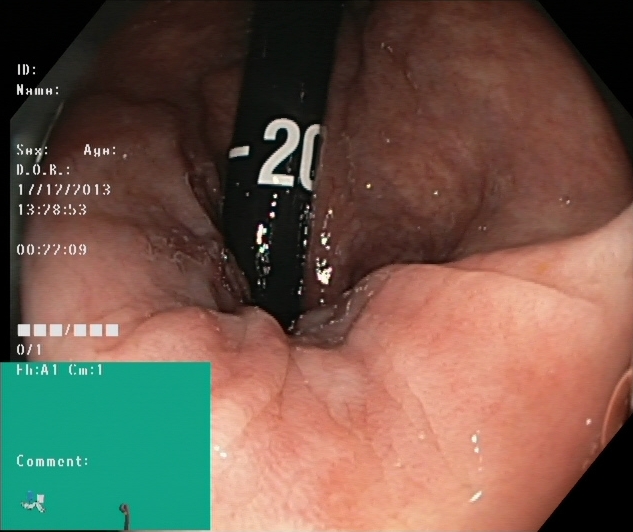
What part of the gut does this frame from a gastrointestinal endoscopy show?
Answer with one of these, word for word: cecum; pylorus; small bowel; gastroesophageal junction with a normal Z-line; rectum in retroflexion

rectum in retroflexion